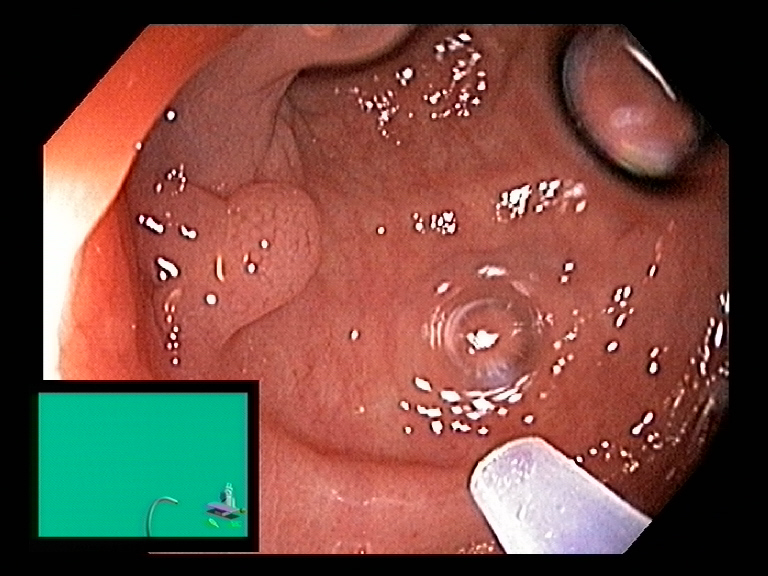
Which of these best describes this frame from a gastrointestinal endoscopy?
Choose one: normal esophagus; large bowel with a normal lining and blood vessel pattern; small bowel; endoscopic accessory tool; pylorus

endoscopic accessory tool